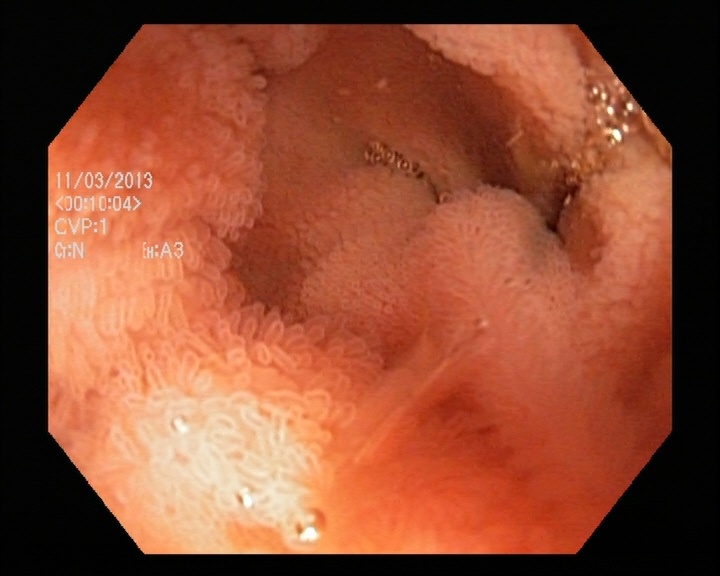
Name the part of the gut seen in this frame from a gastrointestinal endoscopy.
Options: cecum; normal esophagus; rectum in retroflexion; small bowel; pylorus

small bowel